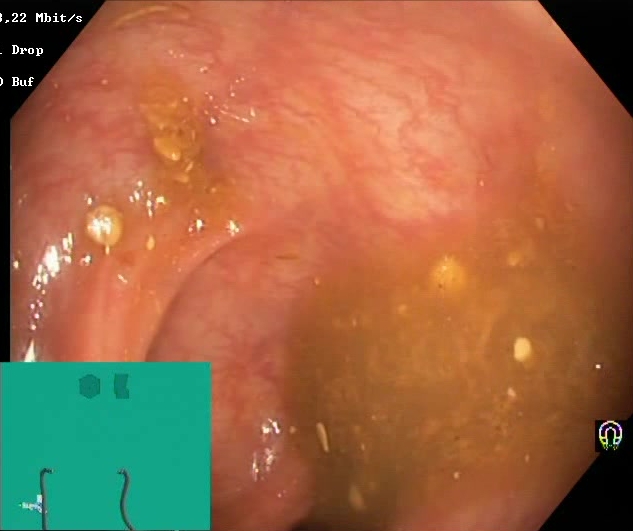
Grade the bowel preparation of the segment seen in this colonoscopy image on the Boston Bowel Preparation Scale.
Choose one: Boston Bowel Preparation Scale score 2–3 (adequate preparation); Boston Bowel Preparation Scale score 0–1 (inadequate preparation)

Boston Bowel Preparation Scale score 0–1 (inadequate preparation)